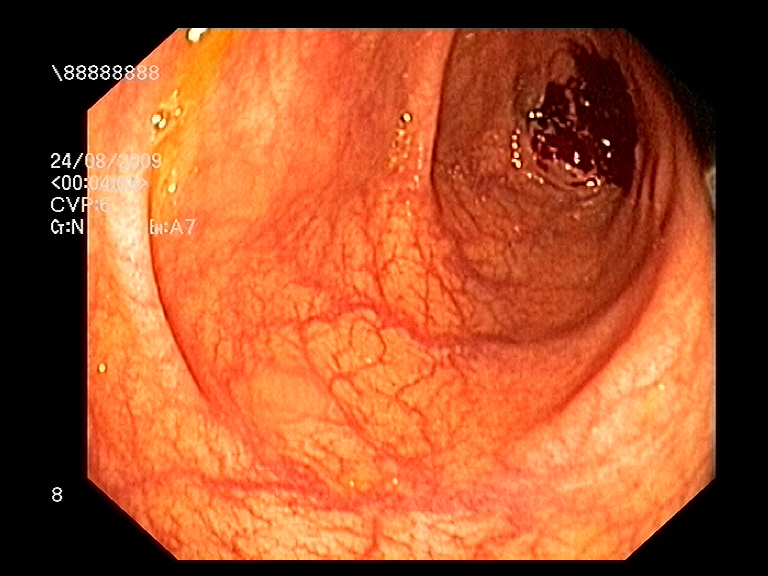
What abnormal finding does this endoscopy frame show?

blood in the lumen